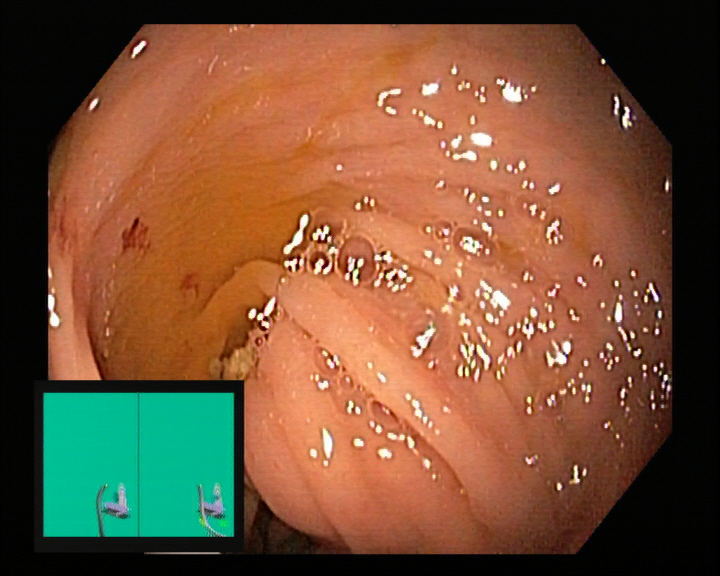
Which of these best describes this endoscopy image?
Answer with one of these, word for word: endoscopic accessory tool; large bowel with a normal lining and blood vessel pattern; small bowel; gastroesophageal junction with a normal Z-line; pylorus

large bowel with a normal lining and blood vessel pattern